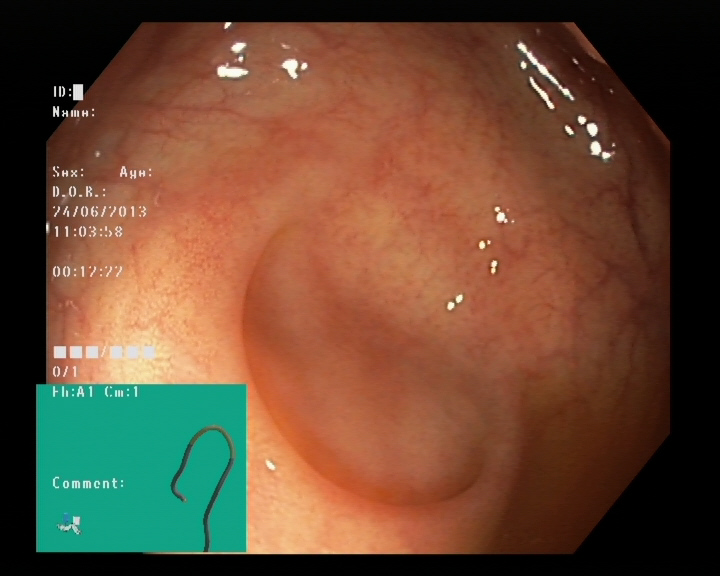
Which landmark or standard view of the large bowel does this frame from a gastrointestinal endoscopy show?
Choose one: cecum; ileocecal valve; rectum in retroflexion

cecum